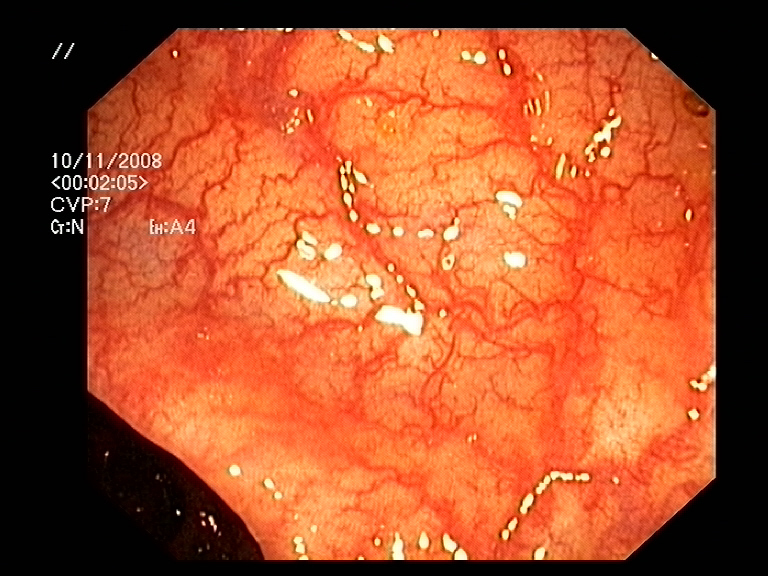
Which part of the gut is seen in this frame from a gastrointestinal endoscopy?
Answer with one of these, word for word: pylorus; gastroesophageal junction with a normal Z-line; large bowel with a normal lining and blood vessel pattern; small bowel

large bowel with a normal lining and blood vessel pattern